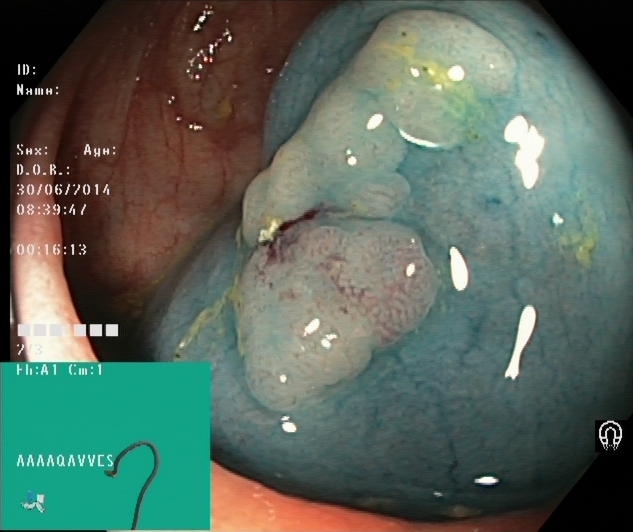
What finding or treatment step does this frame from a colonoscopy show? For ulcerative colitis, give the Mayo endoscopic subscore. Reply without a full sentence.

dyed and lifted polyp (pre-resection)